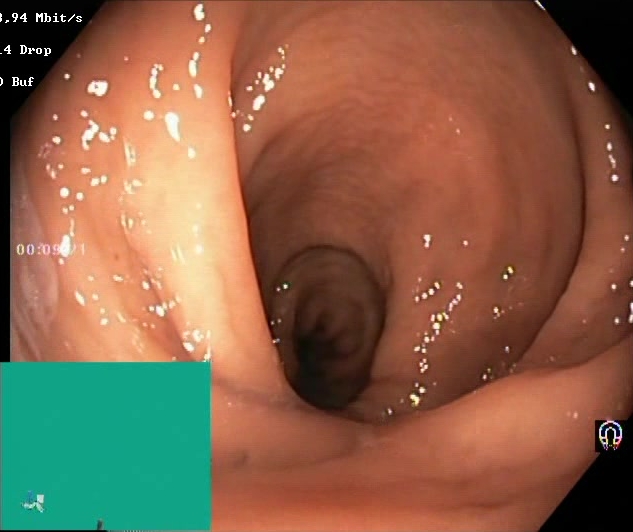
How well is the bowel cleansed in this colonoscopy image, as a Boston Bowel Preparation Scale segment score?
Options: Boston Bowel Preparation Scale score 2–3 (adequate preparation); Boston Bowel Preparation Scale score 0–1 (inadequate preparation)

Boston Bowel Preparation Scale score 2–3 (adequate preparation)